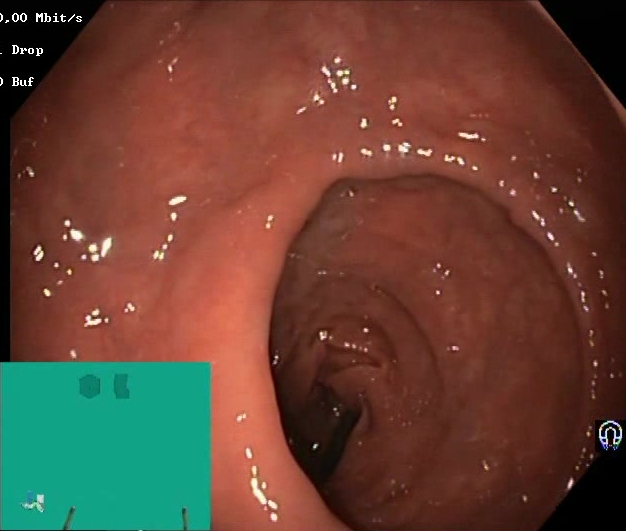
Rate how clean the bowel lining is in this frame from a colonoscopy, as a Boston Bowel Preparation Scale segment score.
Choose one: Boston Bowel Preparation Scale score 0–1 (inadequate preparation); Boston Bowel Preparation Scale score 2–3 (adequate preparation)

Boston Bowel Preparation Scale score 2–3 (adequate preparation)